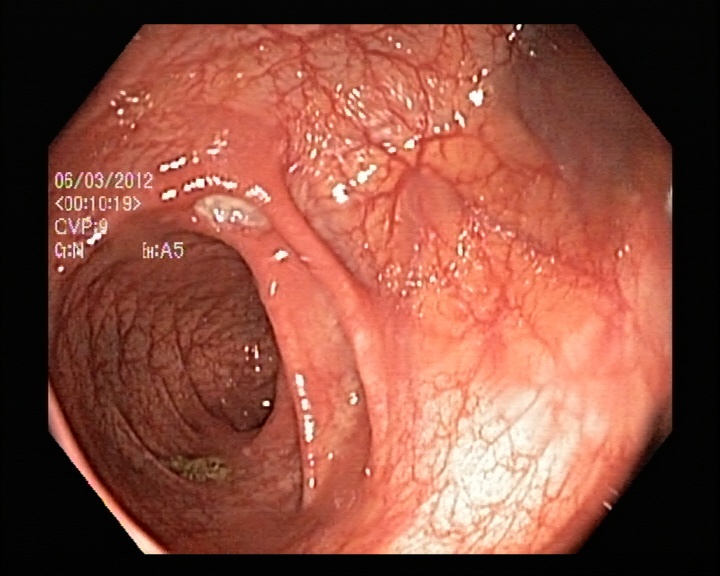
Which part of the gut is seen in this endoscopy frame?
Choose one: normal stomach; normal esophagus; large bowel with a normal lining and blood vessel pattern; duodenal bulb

large bowel with a normal lining and blood vessel pattern